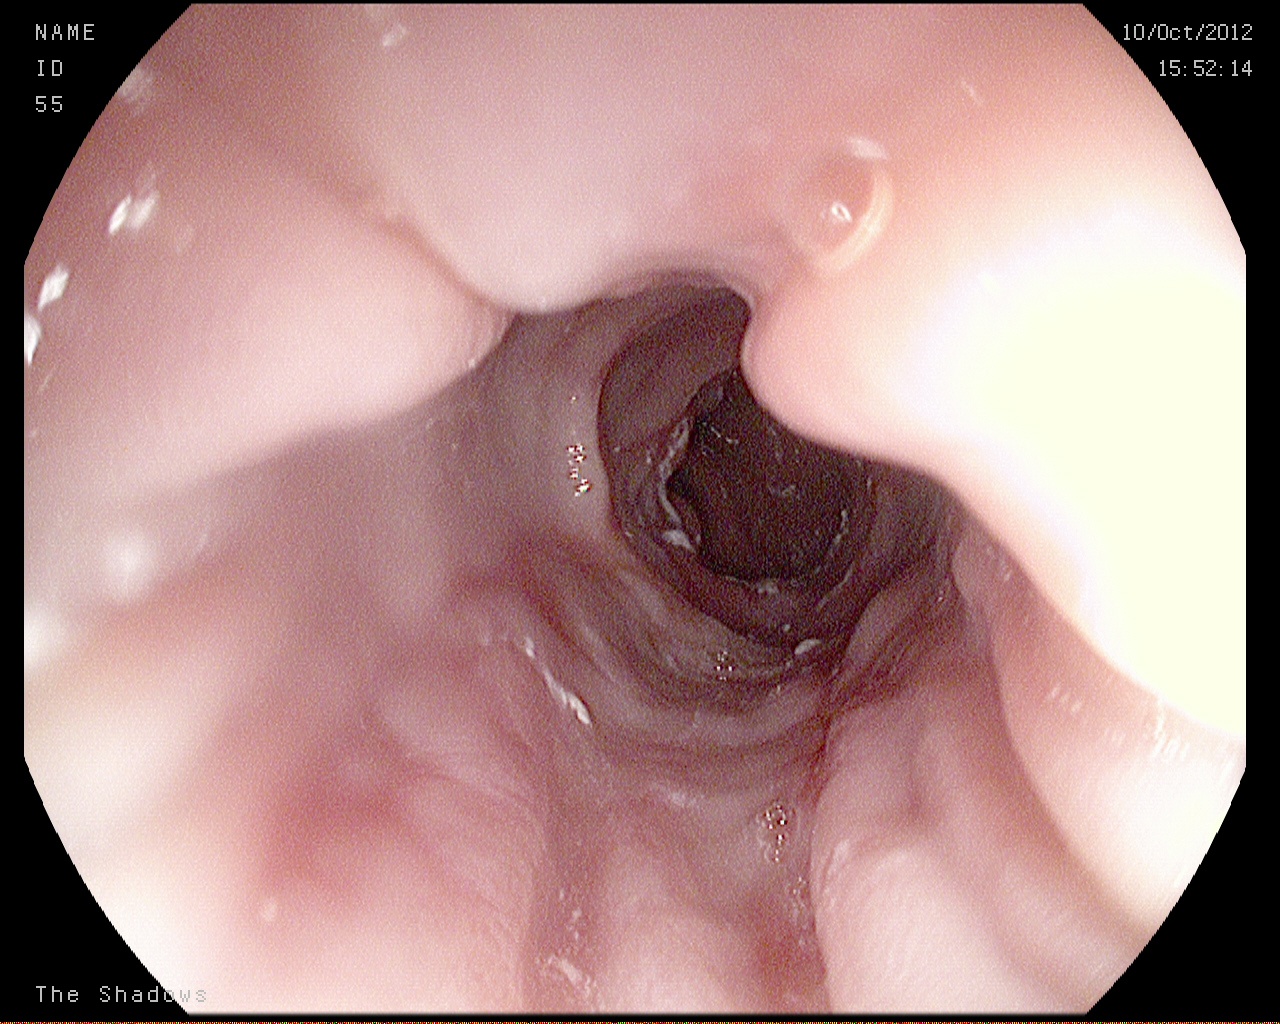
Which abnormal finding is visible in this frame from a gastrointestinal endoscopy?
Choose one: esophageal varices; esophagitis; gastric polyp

esophagitis